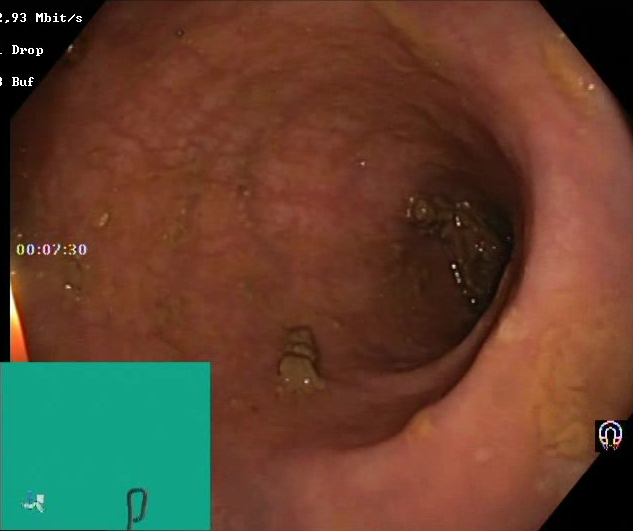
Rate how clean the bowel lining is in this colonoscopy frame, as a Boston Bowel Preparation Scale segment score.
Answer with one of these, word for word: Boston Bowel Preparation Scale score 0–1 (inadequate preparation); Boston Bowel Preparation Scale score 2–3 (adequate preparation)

Boston Bowel Preparation Scale score 2–3 (adequate preparation)